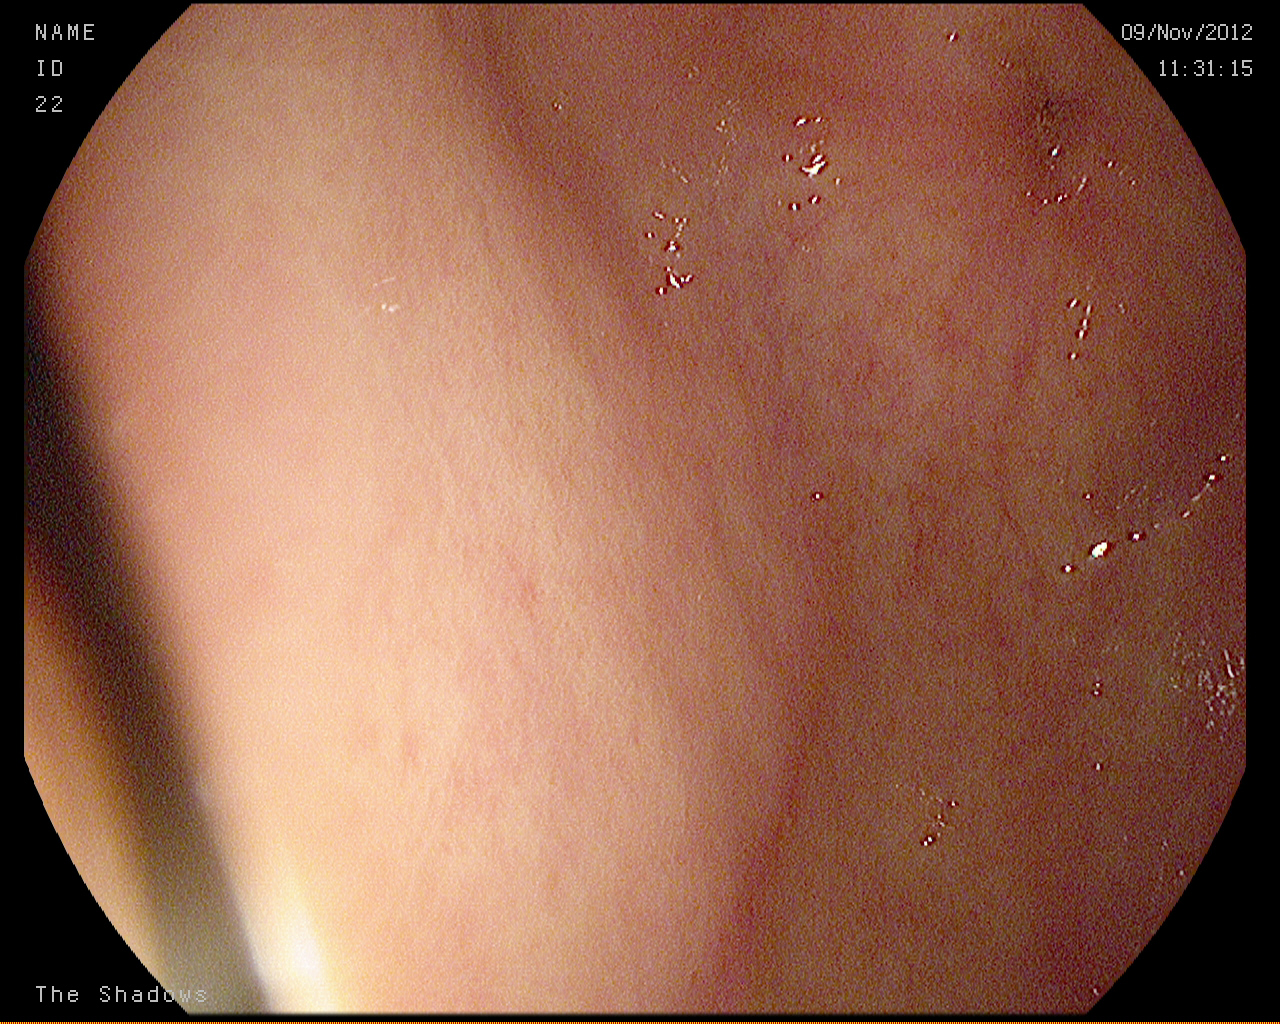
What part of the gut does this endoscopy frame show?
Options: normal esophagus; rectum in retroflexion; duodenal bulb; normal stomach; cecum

normal stomach